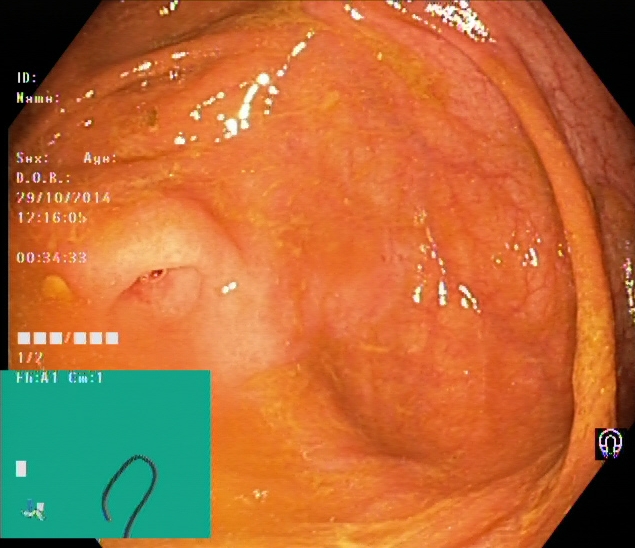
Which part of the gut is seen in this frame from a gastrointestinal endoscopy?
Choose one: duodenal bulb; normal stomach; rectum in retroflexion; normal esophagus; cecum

cecum